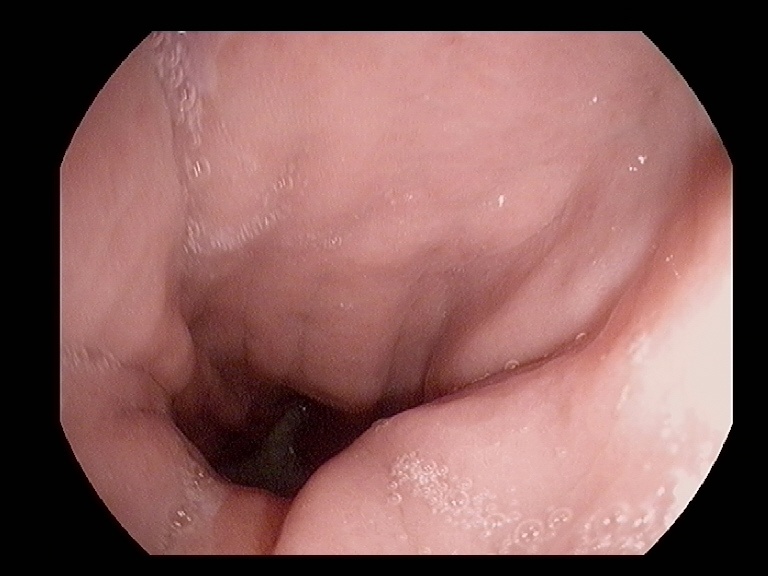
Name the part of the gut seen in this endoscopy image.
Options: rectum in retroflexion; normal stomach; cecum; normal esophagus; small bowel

normal stomach